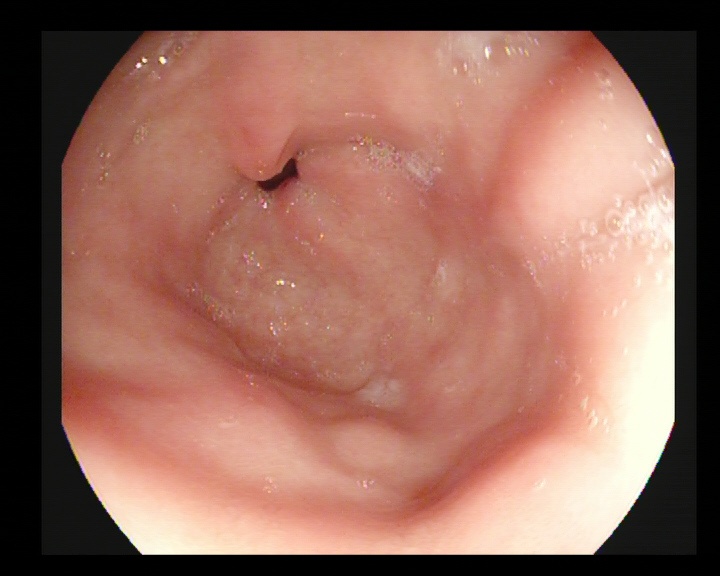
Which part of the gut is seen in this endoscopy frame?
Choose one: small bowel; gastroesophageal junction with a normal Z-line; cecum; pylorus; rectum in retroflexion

pylorus